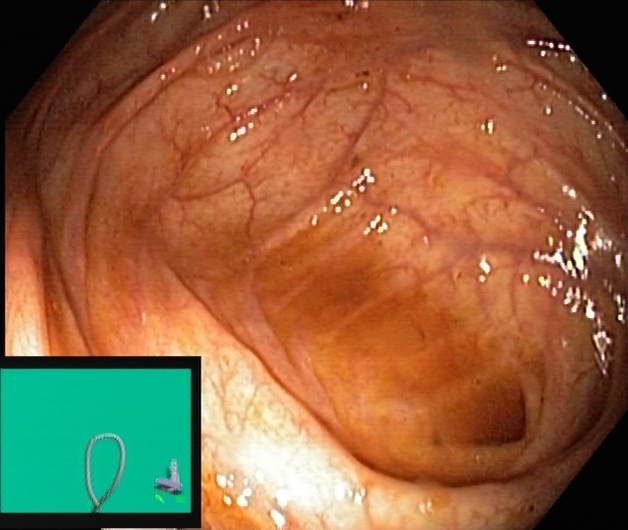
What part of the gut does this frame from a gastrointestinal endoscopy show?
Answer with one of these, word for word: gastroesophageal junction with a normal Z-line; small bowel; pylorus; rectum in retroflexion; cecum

cecum